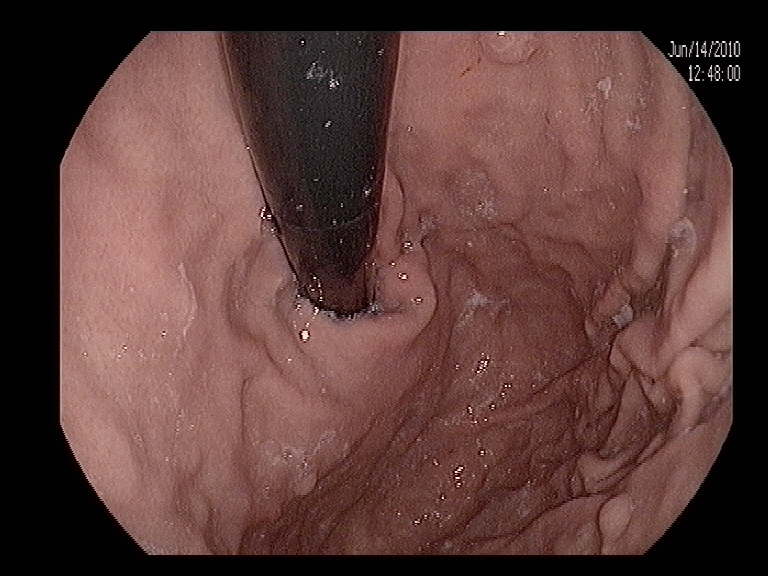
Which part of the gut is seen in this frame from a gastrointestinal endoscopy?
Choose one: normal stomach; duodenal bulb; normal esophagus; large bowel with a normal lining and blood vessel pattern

normal stomach